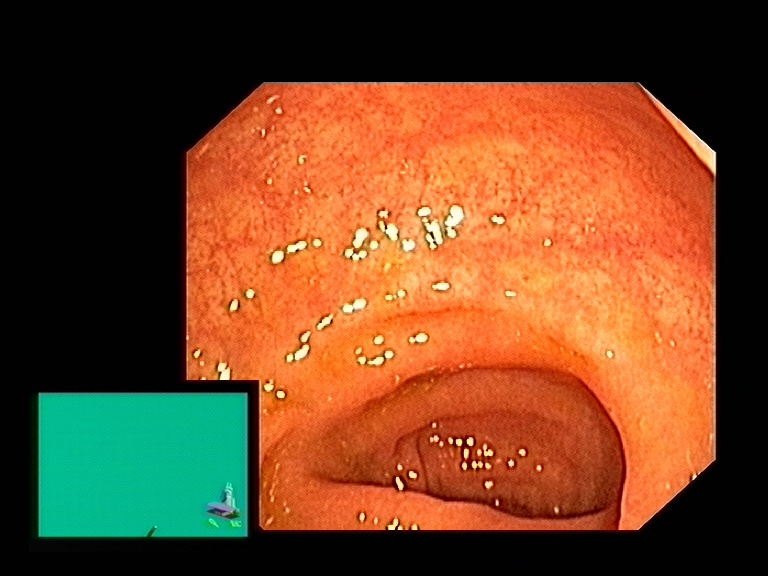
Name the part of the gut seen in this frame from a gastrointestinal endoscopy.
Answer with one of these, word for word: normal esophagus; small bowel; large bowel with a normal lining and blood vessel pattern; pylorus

large bowel with a normal lining and blood vessel pattern